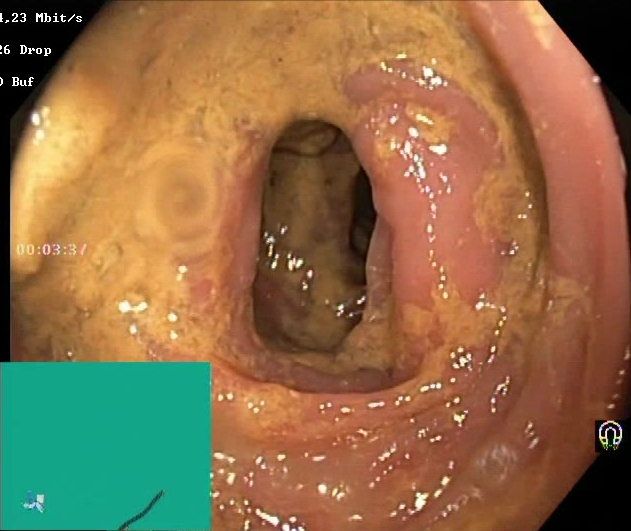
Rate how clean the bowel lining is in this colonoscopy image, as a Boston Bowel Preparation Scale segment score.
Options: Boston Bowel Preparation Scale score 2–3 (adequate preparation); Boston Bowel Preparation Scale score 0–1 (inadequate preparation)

Boston Bowel Preparation Scale score 0–1 (inadequate preparation)